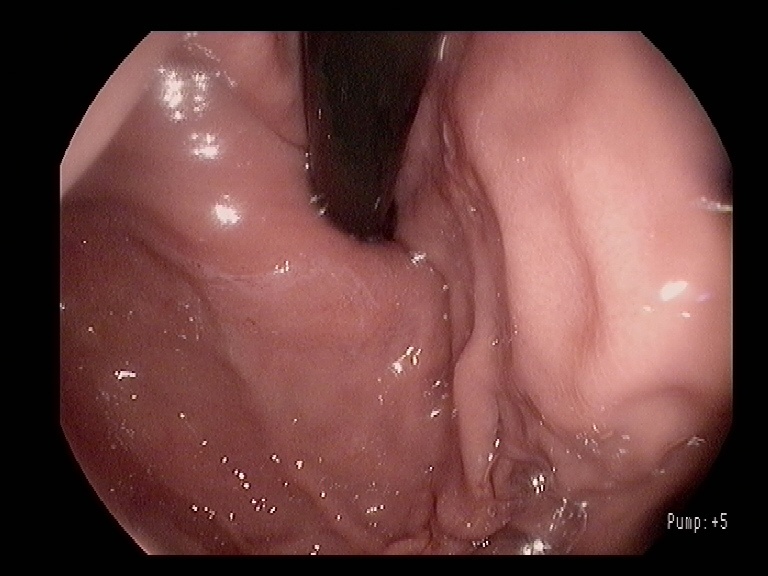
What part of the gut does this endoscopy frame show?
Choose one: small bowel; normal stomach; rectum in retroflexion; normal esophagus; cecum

normal stomach